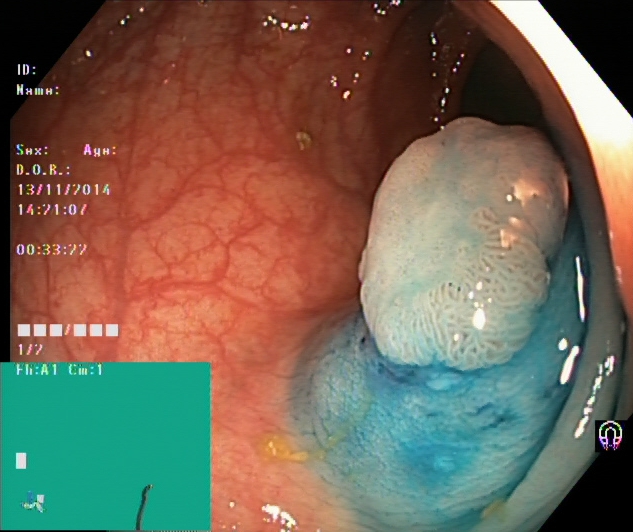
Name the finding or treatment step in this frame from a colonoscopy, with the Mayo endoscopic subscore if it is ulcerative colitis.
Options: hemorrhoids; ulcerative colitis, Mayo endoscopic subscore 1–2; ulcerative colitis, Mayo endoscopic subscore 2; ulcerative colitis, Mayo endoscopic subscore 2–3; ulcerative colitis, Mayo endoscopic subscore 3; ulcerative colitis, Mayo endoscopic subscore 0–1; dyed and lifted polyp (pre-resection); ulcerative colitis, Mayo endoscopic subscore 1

dyed and lifted polyp (pre-resection)